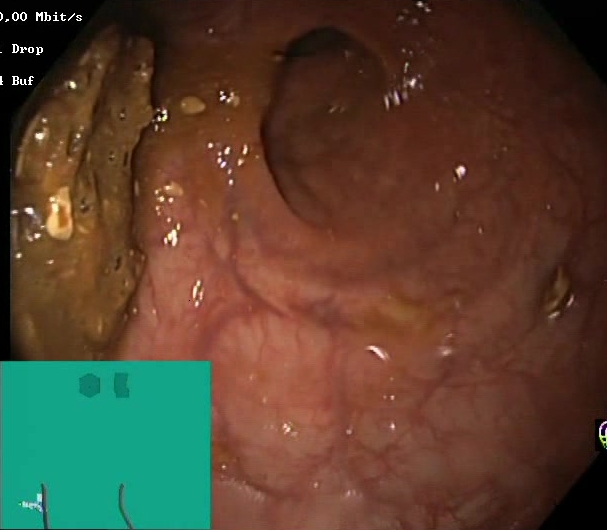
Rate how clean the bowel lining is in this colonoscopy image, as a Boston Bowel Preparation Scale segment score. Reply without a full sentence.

Boston Bowel Preparation Scale score 0–1 (inadequate preparation)